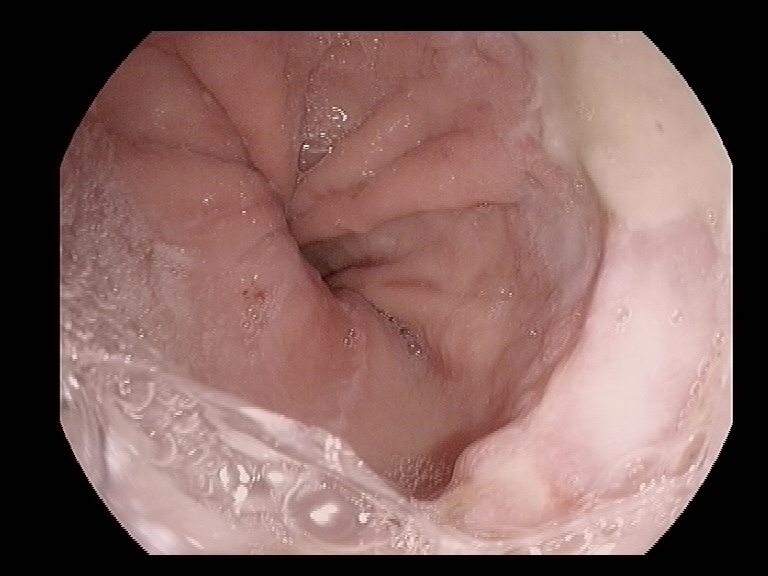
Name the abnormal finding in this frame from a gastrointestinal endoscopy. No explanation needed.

esophagitis